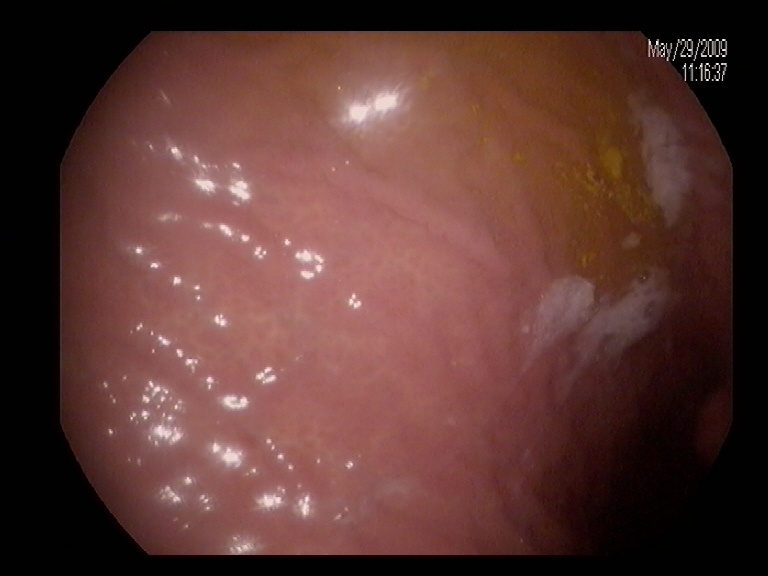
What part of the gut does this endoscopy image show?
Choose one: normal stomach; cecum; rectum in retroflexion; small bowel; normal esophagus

normal stomach